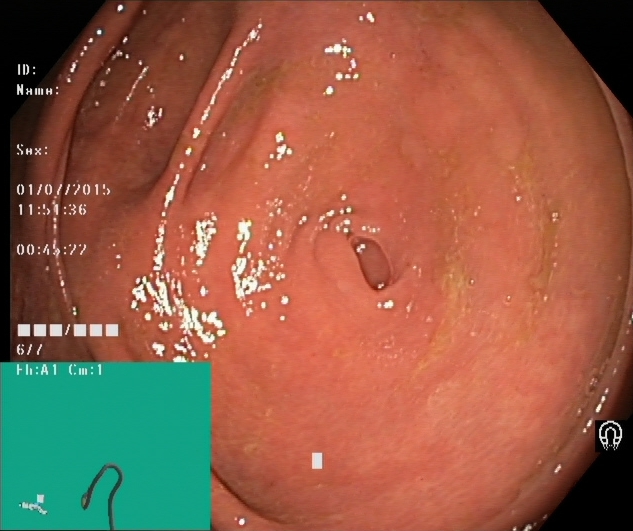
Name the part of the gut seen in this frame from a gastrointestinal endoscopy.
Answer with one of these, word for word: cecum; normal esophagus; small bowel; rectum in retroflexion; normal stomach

cecum